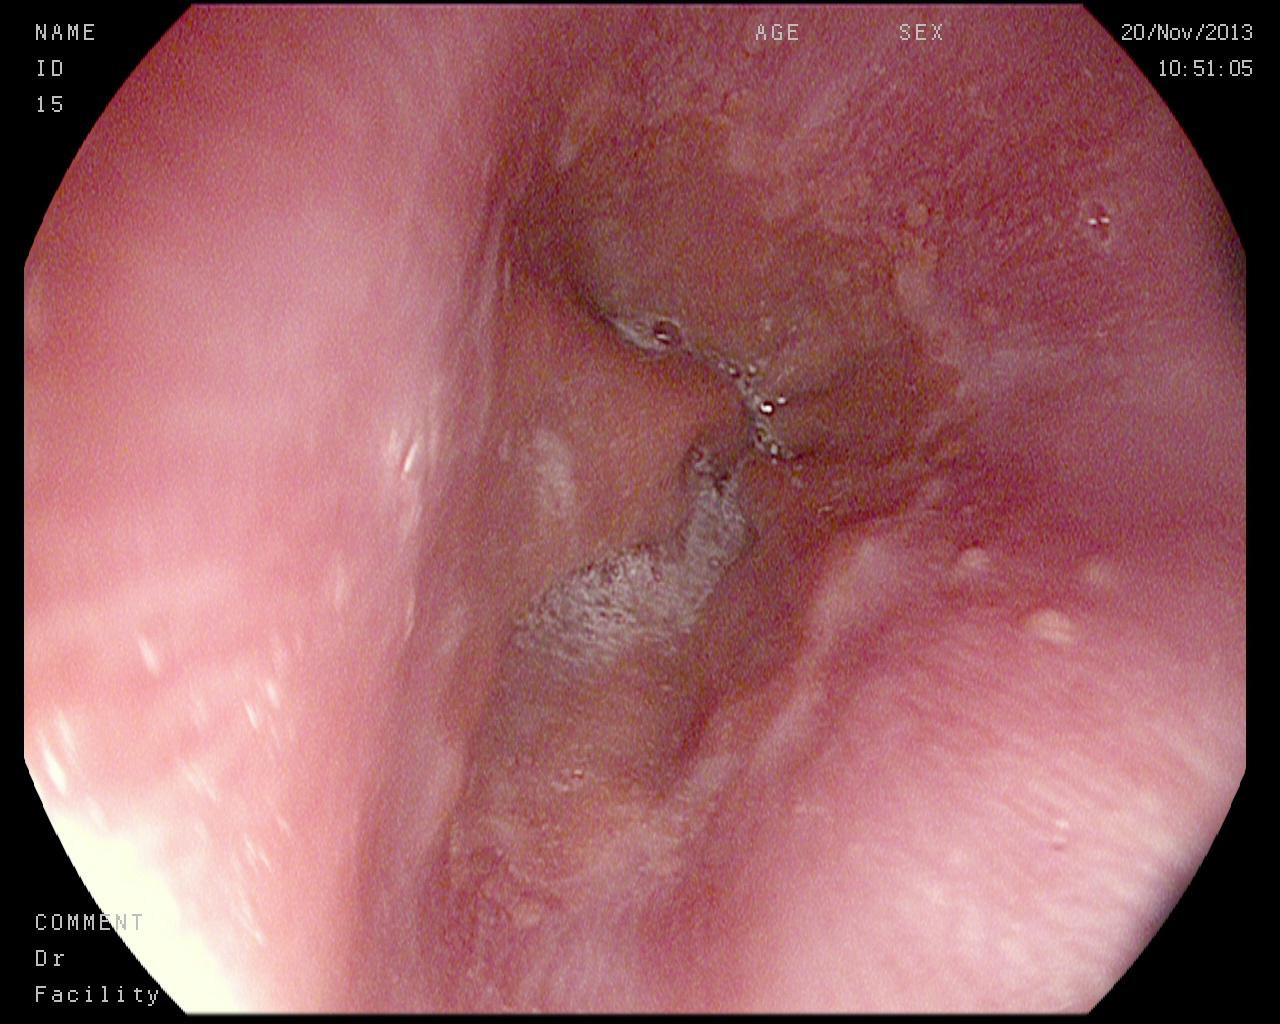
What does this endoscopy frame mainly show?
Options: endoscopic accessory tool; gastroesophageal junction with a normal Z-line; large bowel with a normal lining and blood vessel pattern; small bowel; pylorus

gastroesophageal junction with a normal Z-line